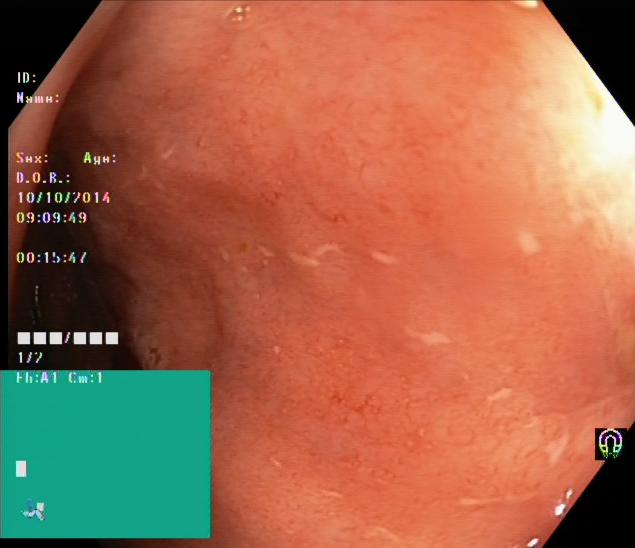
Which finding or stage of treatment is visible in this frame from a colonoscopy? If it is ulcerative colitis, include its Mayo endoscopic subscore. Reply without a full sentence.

ulcerative colitis, Mayo endoscopic subscore 2